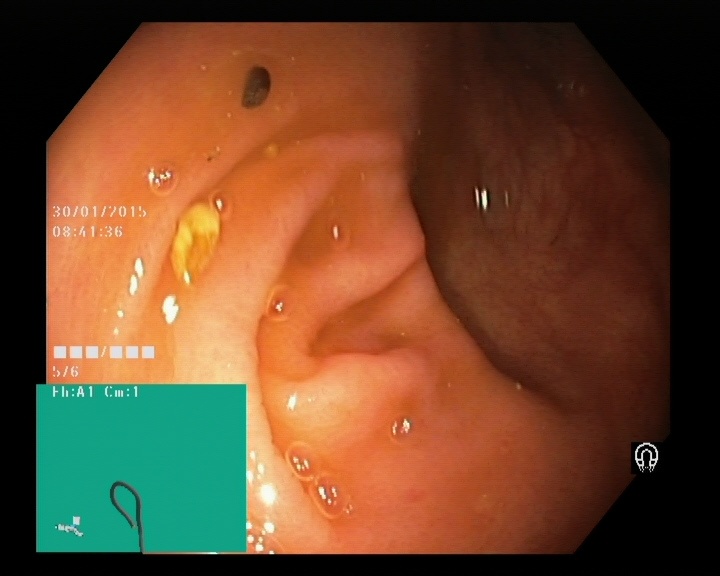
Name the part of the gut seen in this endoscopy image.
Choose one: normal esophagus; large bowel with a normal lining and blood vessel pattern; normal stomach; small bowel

large bowel with a normal lining and blood vessel pattern